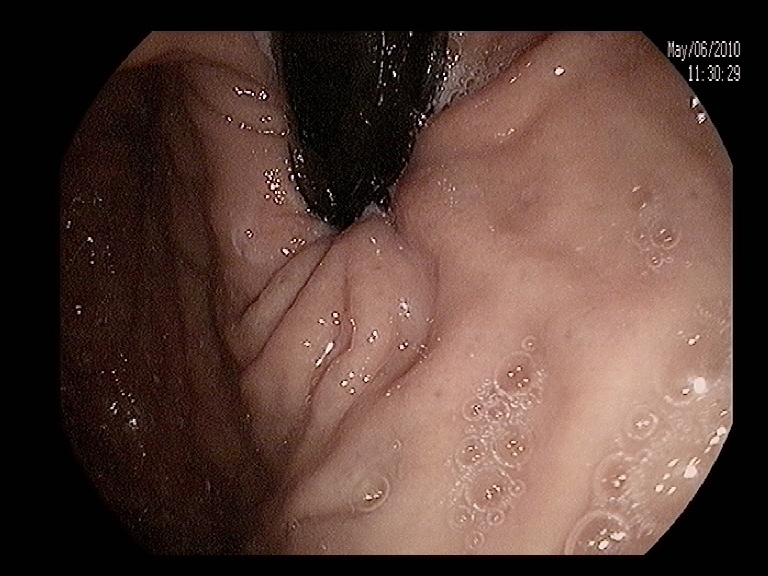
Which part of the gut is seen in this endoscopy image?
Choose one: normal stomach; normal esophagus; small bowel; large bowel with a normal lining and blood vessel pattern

normal stomach